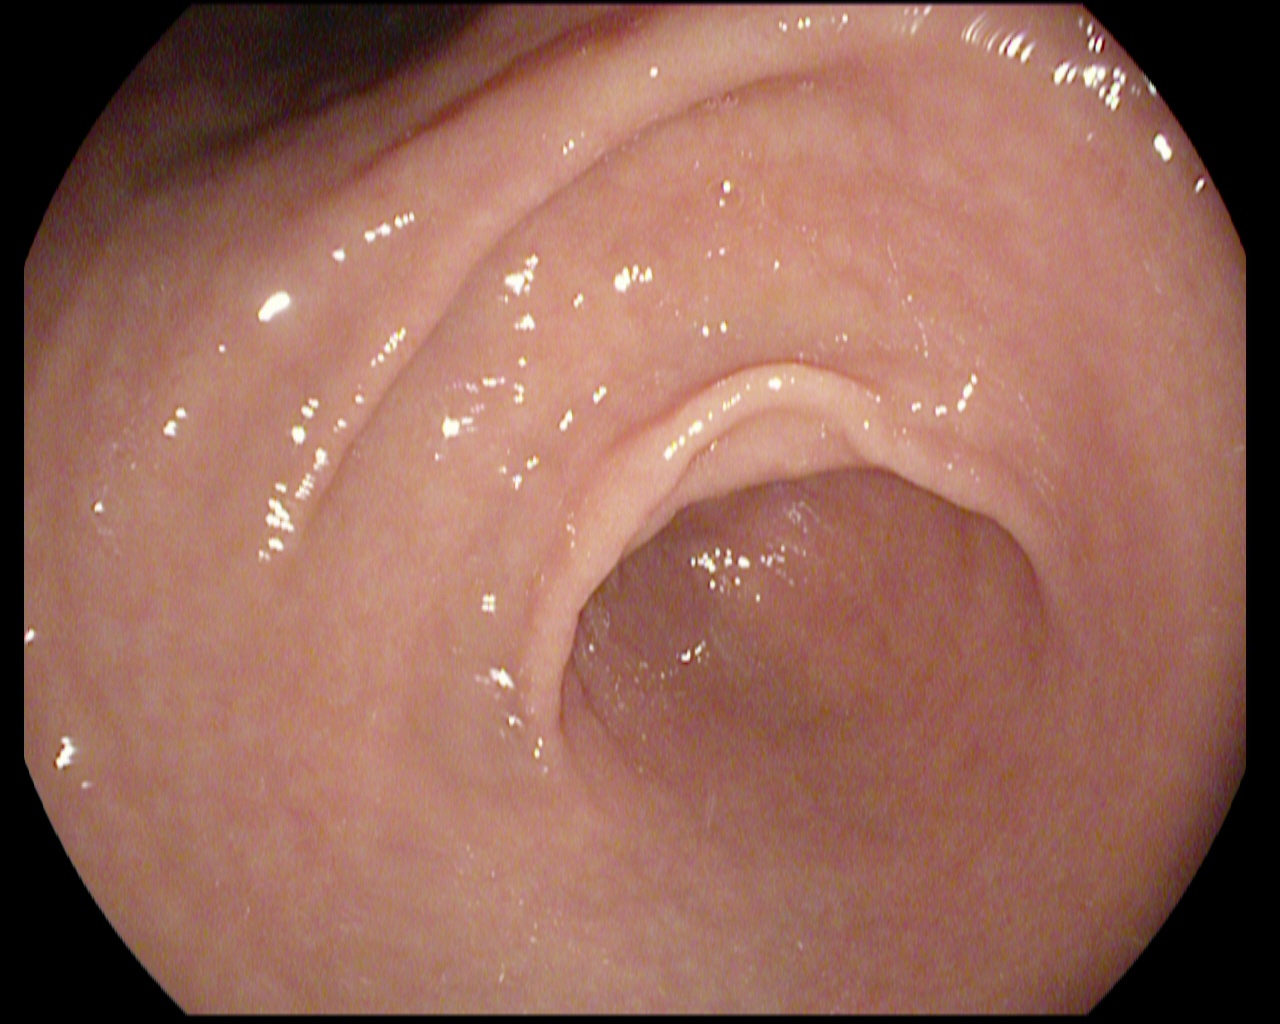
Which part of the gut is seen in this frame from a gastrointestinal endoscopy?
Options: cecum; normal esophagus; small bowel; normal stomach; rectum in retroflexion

normal stomach